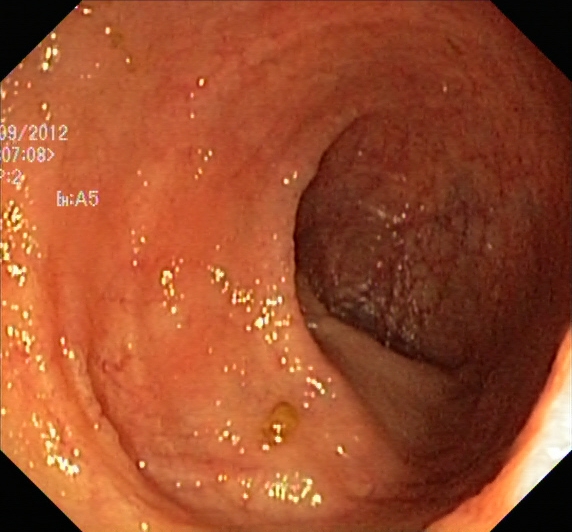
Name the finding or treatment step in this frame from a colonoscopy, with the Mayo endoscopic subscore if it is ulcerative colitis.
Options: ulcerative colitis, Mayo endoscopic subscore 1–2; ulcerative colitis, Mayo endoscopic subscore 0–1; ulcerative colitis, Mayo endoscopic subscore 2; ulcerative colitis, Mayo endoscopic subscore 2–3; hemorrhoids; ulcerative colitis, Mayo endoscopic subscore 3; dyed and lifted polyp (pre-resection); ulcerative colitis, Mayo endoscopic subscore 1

ulcerative colitis, Mayo endoscopic subscore 1